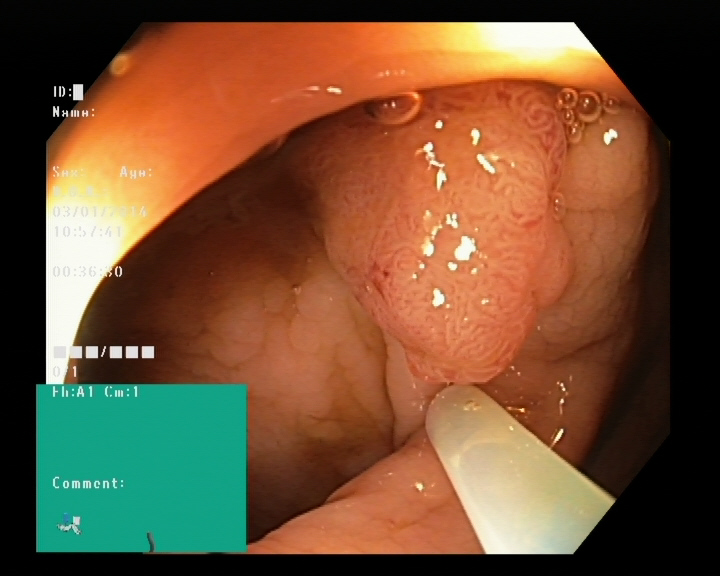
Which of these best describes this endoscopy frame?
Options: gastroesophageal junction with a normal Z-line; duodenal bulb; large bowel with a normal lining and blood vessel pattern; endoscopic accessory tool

endoscopic accessory tool